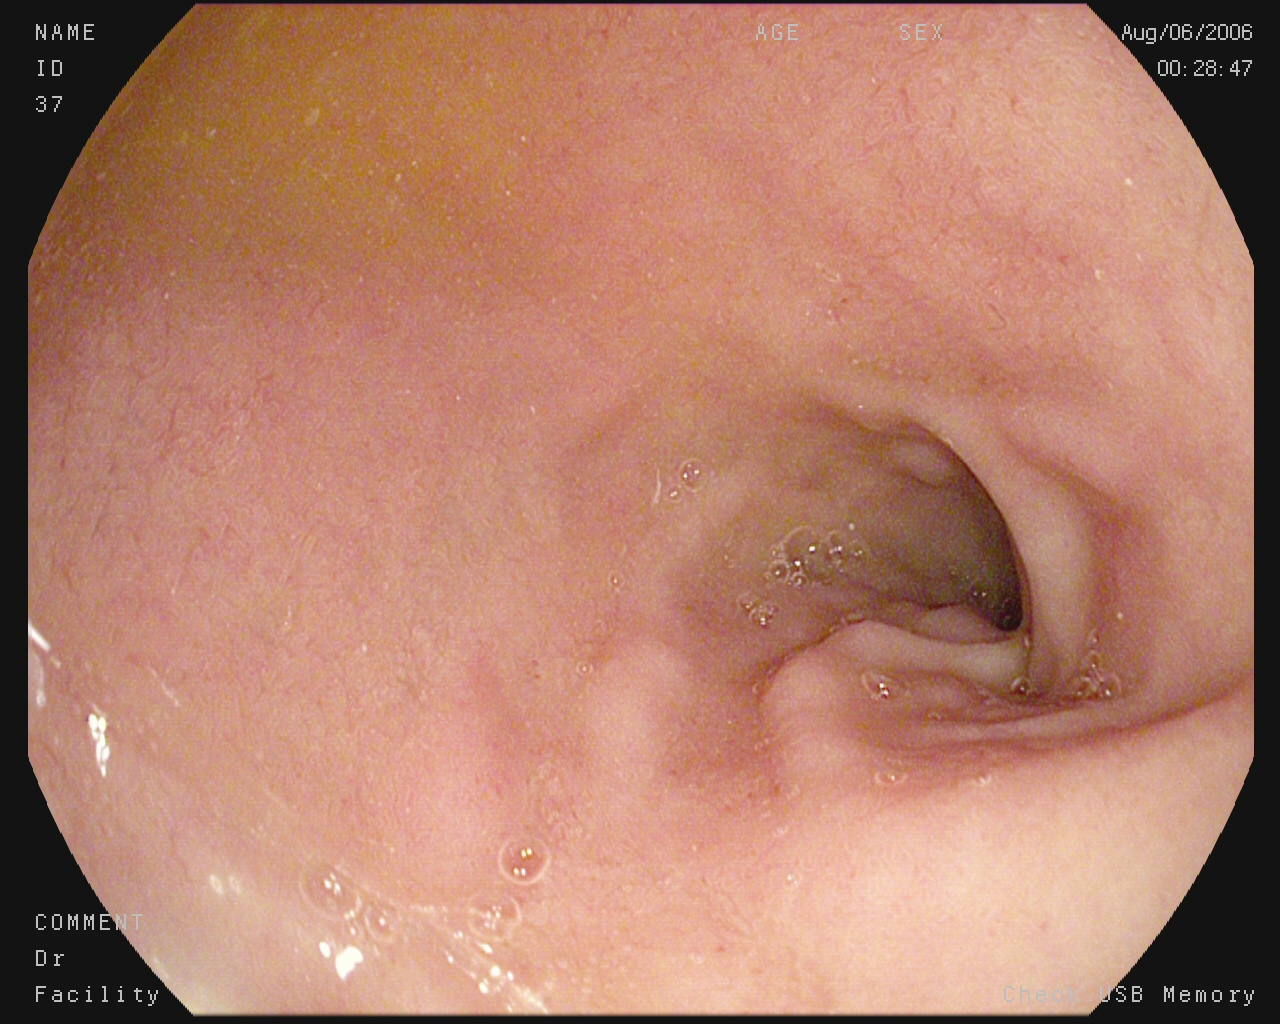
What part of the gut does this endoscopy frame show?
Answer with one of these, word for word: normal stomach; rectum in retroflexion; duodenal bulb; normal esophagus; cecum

duodenal bulb